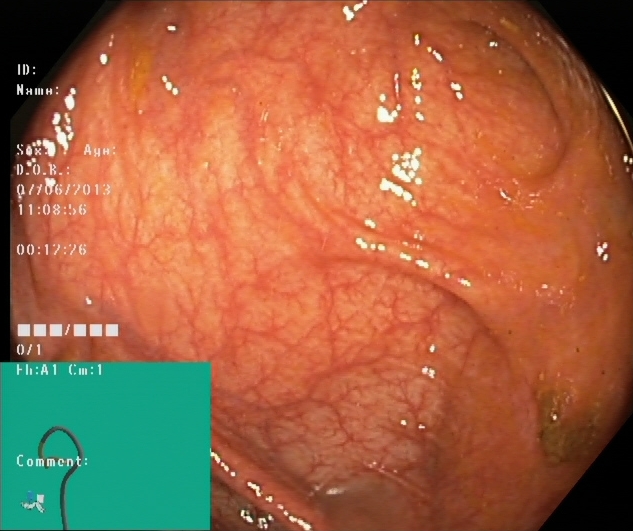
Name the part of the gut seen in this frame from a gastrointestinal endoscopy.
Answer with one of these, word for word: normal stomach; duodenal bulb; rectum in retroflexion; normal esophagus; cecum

cecum